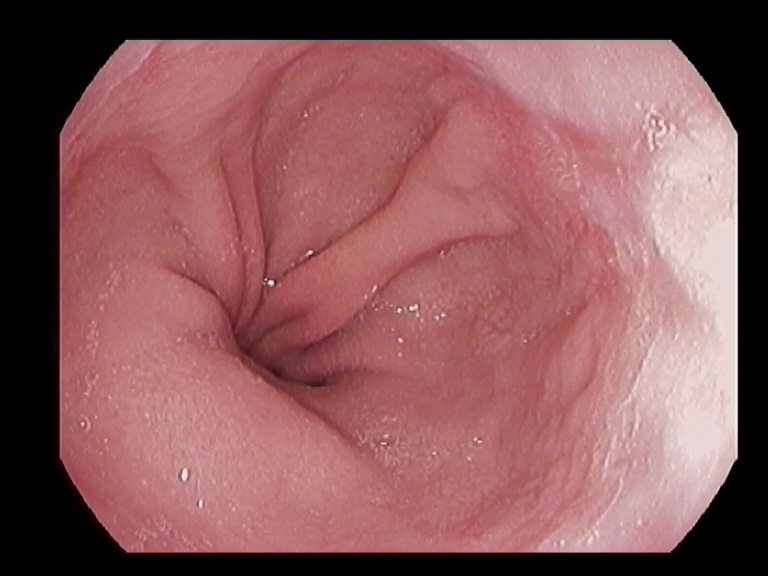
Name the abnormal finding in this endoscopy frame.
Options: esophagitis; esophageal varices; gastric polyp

esophagitis